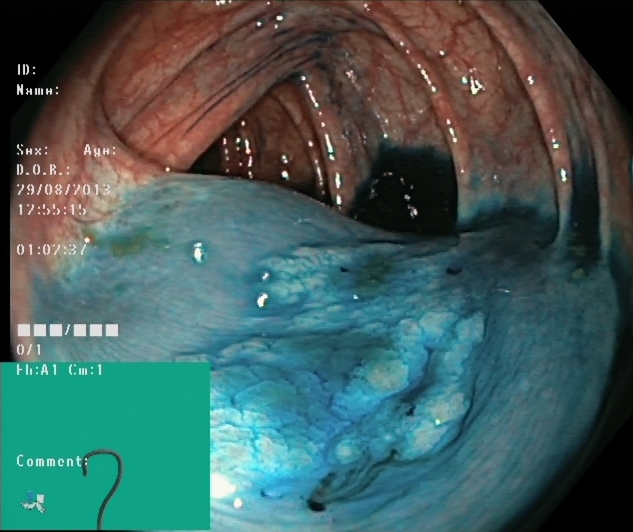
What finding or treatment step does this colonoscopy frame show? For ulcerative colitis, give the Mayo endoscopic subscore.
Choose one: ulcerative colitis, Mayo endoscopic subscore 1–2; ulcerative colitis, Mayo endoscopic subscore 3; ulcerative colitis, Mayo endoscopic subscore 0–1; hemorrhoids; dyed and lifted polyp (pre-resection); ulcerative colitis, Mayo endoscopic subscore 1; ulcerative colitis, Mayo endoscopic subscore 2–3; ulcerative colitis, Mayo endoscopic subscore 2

dyed and lifted polyp (pre-resection)